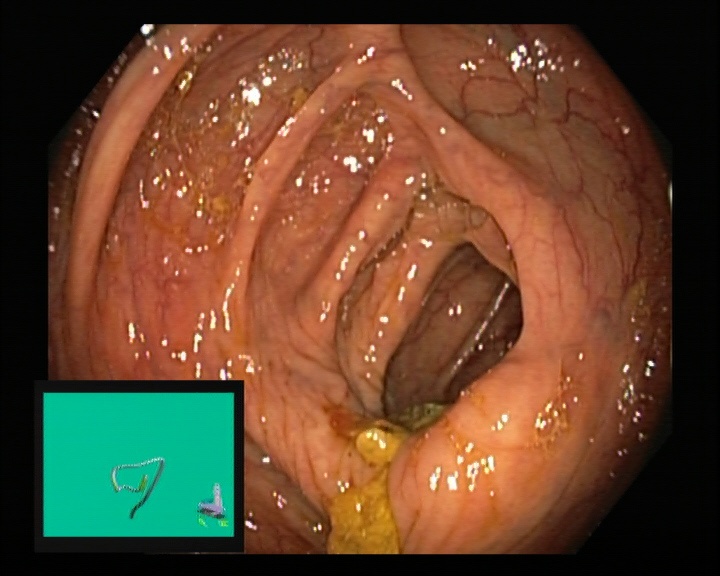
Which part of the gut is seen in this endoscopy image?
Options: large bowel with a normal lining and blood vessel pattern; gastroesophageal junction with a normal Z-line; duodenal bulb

large bowel with a normal lining and blood vessel pattern